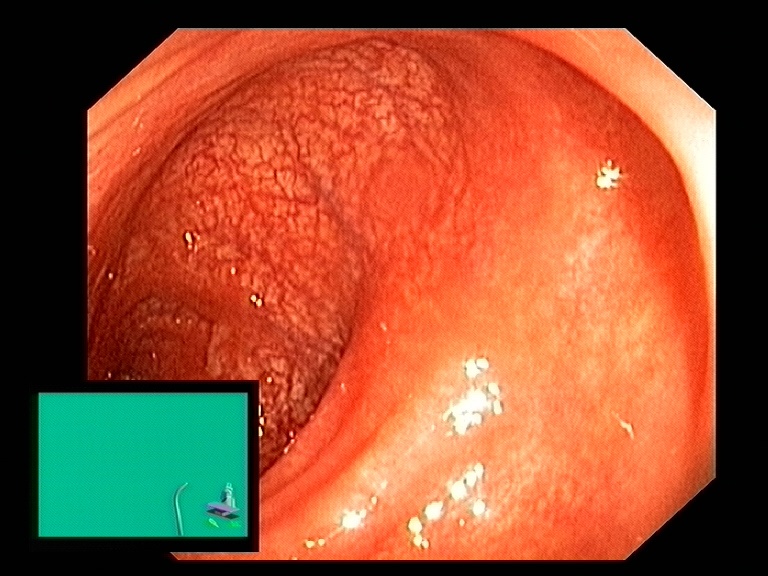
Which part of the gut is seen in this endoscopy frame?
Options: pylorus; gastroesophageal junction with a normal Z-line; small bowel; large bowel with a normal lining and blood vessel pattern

large bowel with a normal lining and blood vessel pattern